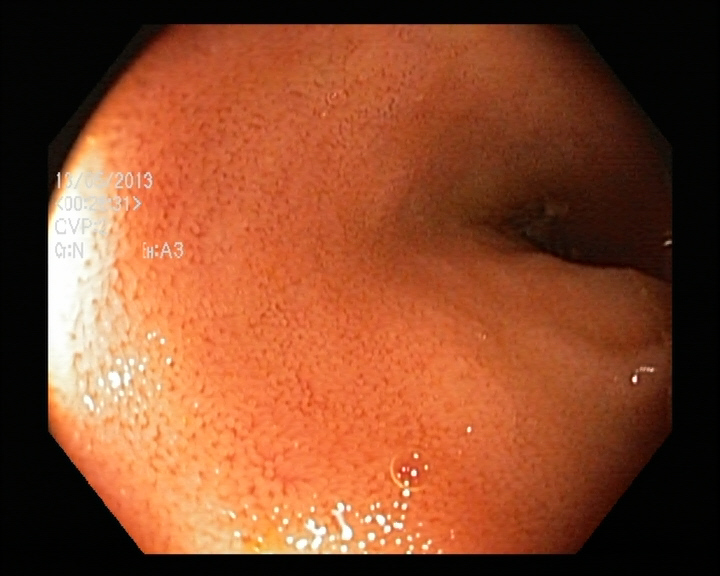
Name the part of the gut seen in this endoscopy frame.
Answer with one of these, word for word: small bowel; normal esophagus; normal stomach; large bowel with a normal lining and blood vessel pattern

small bowel